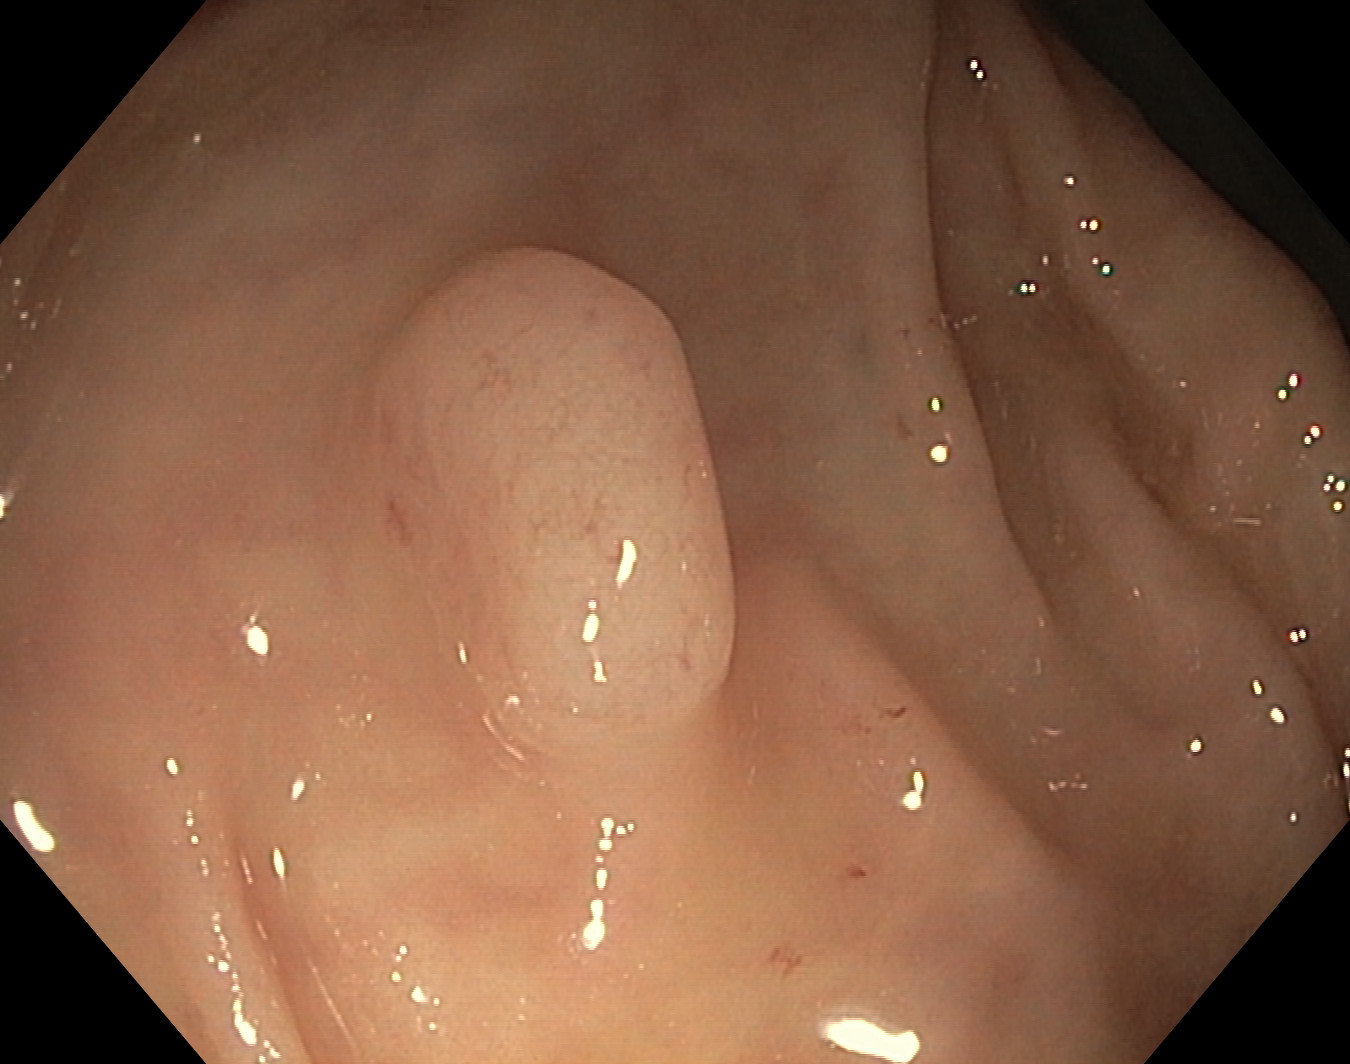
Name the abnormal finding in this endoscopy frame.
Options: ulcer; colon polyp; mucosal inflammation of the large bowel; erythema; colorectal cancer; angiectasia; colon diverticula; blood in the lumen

colon polyp